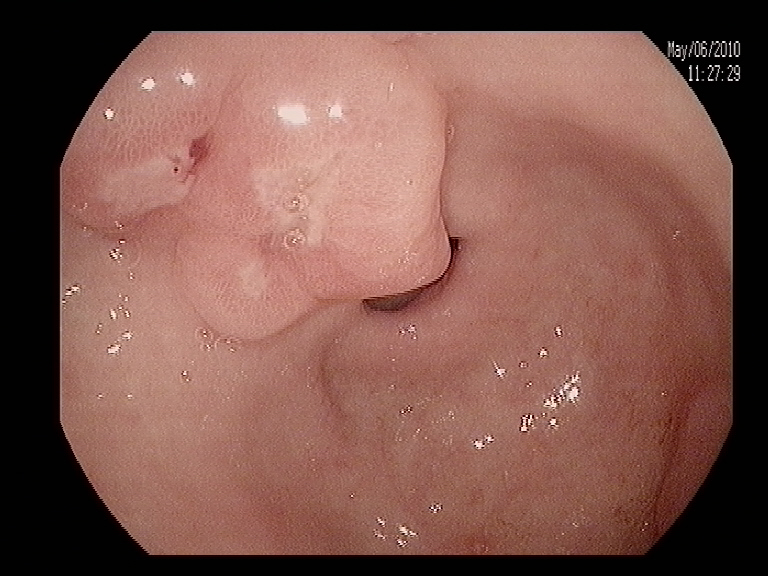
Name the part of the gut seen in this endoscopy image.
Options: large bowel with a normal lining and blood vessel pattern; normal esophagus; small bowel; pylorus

pylorus